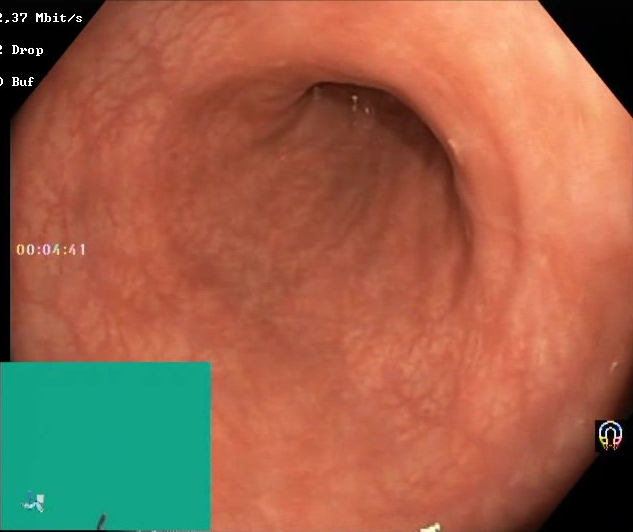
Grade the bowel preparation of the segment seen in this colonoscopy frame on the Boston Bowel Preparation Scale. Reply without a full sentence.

Boston Bowel Preparation Scale score 2–3 (adequate preparation)